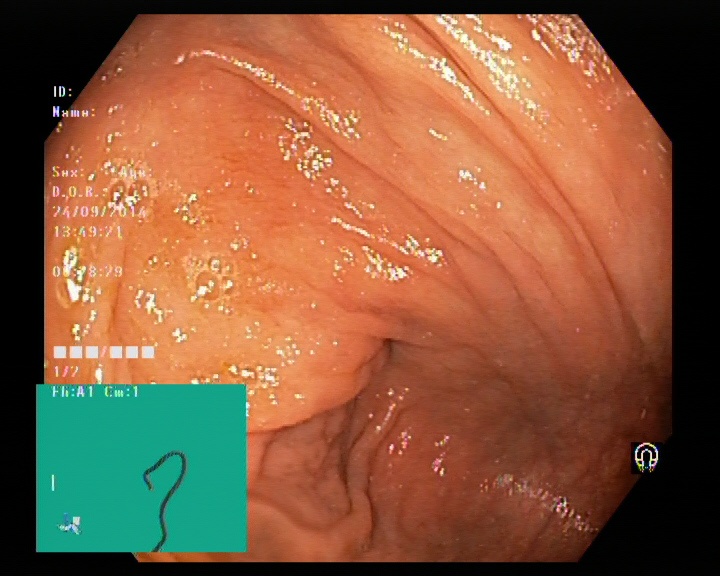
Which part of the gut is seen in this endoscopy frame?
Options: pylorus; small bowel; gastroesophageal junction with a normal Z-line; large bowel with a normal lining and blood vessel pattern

large bowel with a normal lining and blood vessel pattern